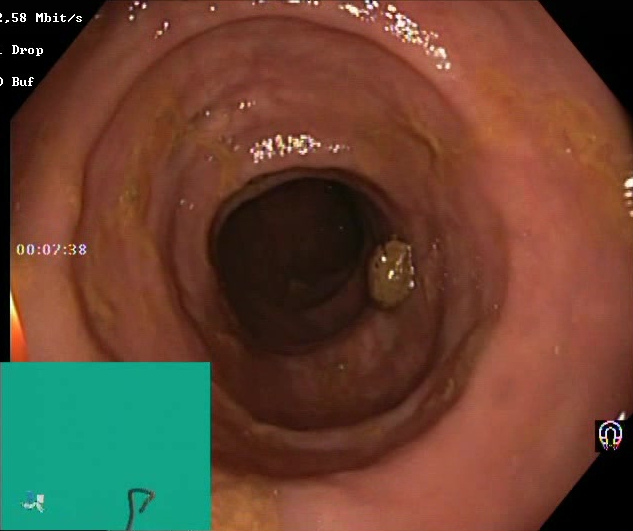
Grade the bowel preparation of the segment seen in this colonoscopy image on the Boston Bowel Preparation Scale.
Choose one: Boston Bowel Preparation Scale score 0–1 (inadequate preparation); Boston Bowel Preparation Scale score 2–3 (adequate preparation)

Boston Bowel Preparation Scale score 2–3 (adequate preparation)